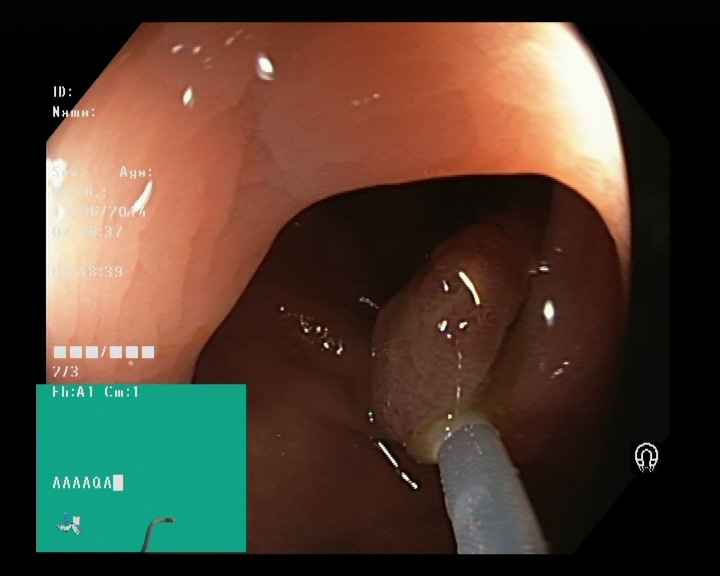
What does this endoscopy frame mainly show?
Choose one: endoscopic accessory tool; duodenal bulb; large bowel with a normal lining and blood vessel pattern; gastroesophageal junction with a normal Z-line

endoscopic accessory tool